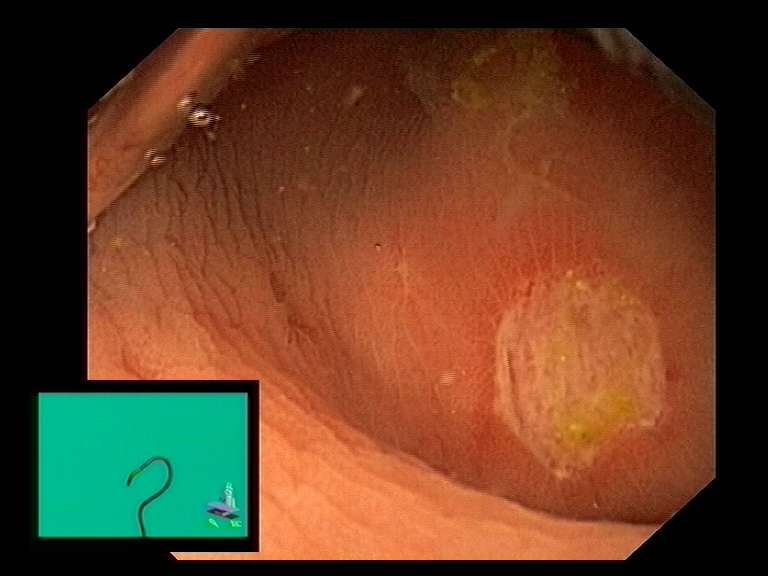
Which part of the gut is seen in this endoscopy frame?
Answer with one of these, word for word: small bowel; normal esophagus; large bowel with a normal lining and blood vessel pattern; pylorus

large bowel with a normal lining and blood vessel pattern